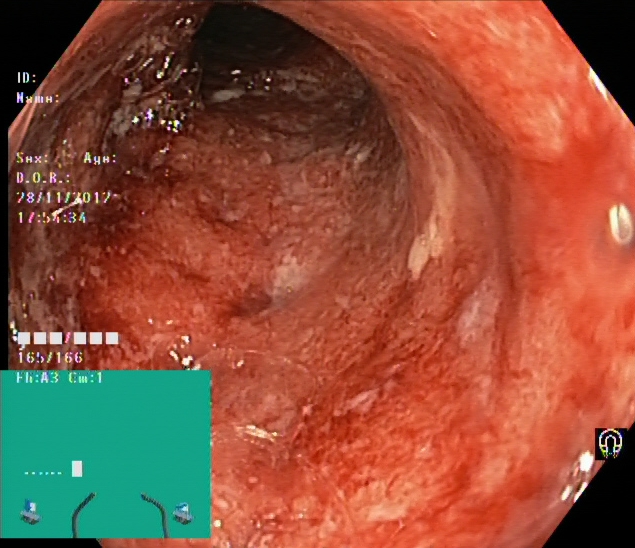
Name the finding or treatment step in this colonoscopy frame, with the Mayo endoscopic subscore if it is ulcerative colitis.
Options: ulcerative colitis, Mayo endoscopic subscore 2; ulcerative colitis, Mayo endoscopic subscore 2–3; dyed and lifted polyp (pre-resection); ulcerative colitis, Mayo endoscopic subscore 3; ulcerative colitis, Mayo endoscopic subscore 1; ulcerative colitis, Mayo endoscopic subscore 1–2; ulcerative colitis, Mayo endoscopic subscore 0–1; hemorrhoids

ulcerative colitis, Mayo endoscopic subscore 3